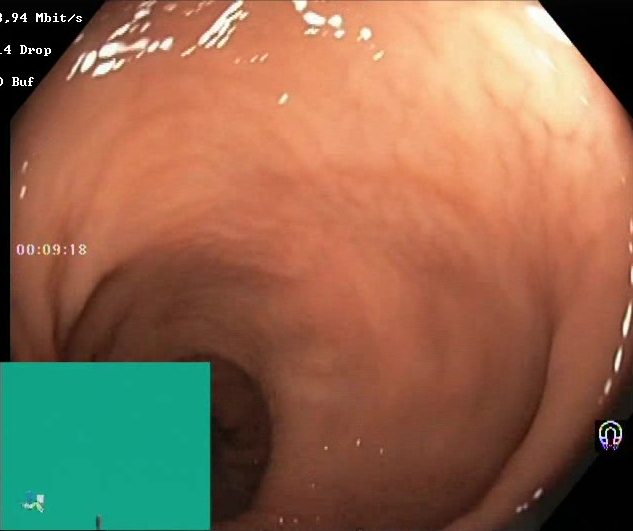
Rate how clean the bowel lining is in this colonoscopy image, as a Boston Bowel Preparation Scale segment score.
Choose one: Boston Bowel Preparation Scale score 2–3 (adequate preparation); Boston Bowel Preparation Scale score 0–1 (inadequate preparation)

Boston Bowel Preparation Scale score 2–3 (adequate preparation)